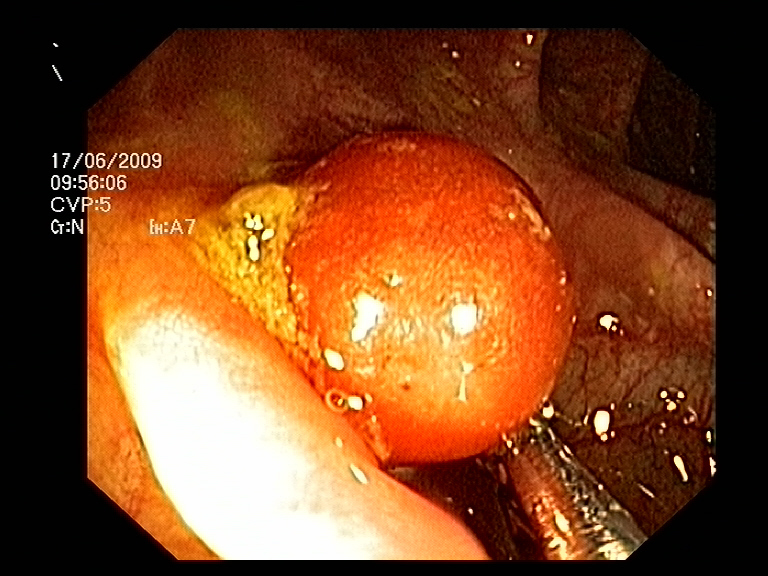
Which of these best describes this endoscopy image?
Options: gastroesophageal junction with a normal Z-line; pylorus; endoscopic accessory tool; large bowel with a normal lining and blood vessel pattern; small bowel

endoscopic accessory tool